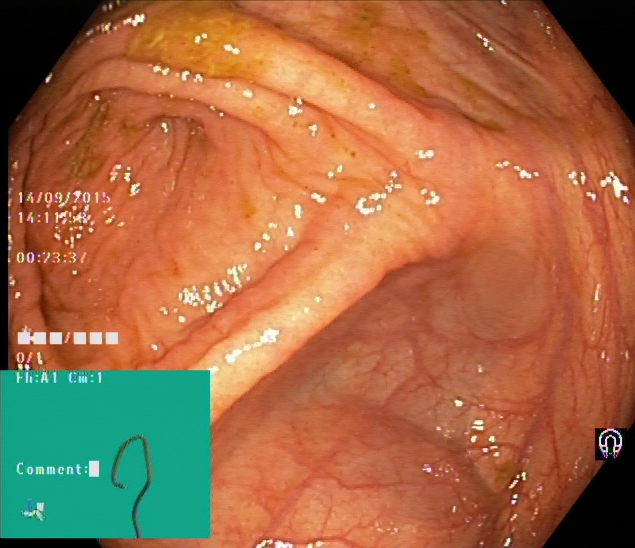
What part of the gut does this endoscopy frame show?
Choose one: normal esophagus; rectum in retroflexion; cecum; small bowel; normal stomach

cecum